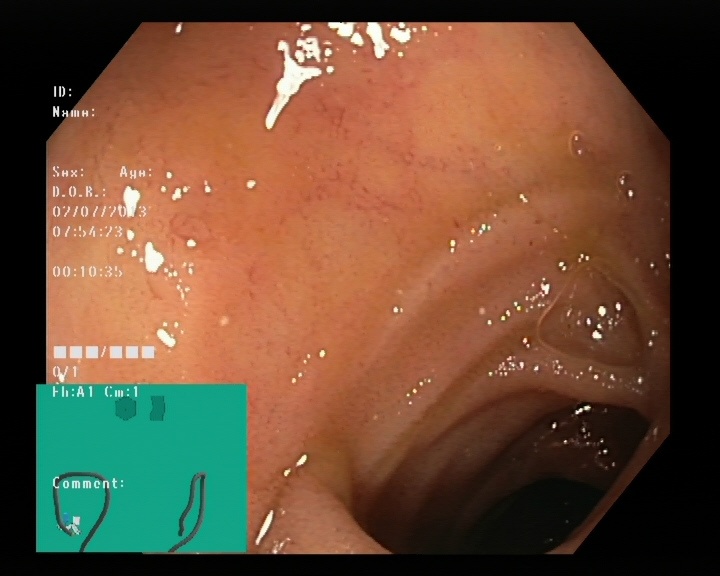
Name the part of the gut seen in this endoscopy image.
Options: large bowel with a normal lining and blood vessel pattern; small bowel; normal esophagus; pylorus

large bowel with a normal lining and blood vessel pattern